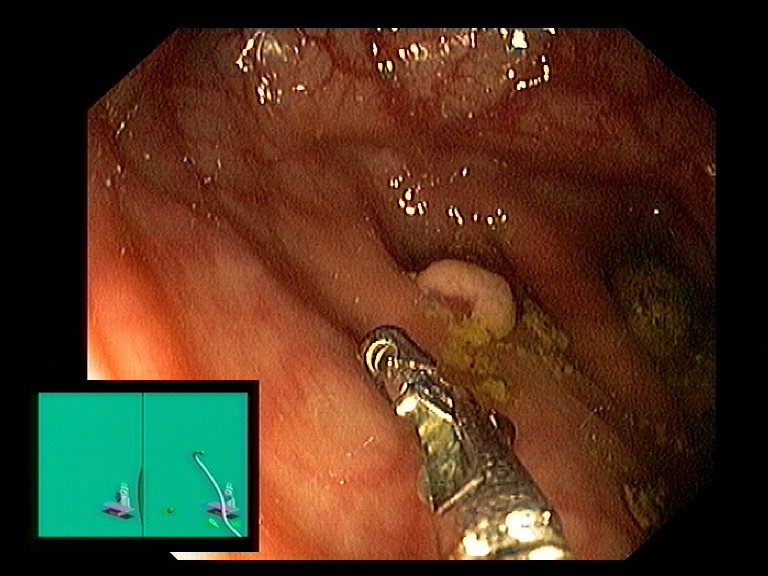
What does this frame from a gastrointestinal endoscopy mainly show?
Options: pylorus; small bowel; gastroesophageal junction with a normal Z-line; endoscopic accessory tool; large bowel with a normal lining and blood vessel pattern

endoscopic accessory tool